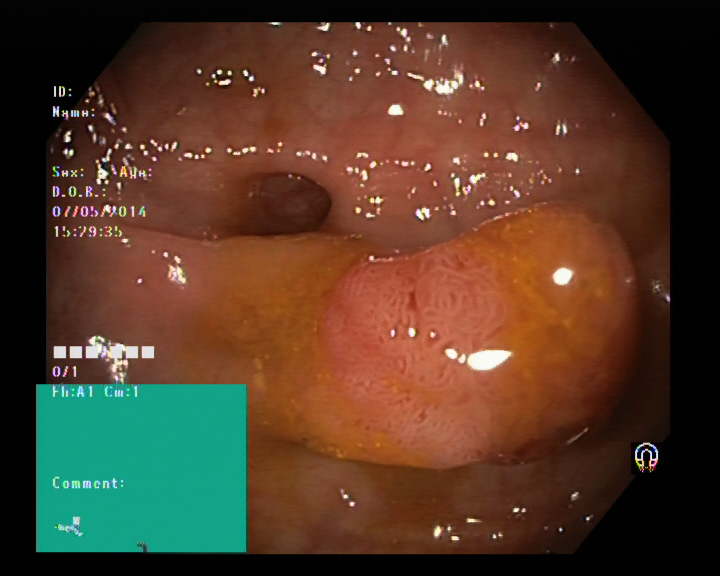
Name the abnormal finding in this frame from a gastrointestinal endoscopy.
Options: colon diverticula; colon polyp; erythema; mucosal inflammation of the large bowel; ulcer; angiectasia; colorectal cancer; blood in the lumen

colon polyp